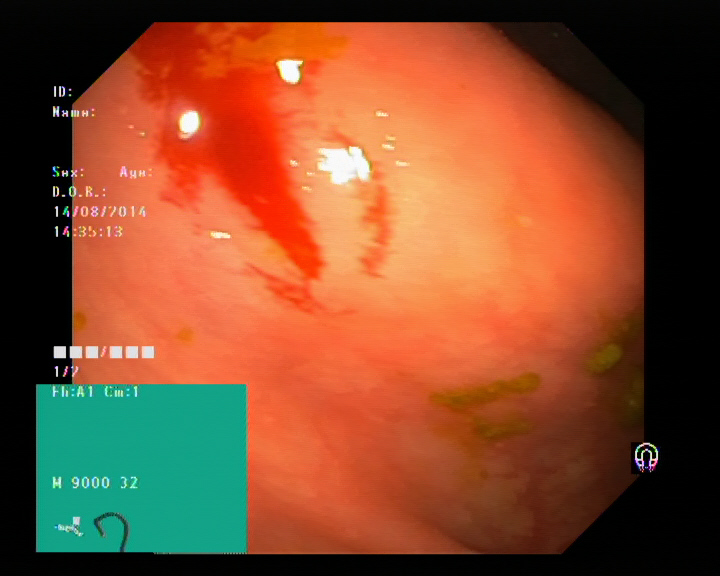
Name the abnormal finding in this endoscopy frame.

blood in the lumen